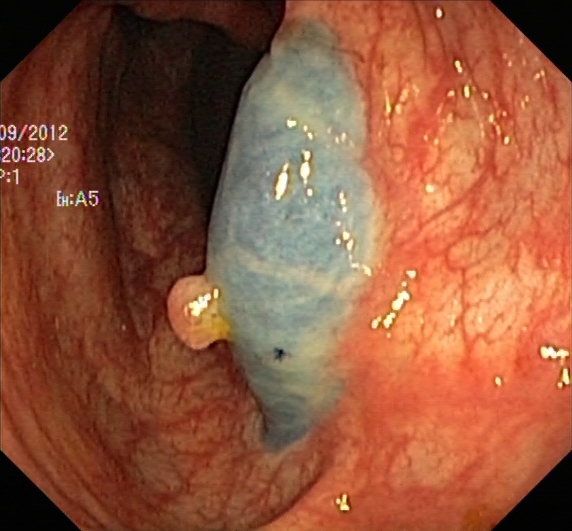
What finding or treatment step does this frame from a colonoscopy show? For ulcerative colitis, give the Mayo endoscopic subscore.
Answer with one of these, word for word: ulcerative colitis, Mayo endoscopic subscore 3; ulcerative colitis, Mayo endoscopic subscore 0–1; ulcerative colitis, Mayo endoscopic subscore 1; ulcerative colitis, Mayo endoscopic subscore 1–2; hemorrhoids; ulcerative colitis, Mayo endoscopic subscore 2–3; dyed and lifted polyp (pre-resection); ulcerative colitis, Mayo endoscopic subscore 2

dyed and lifted polyp (pre-resection)